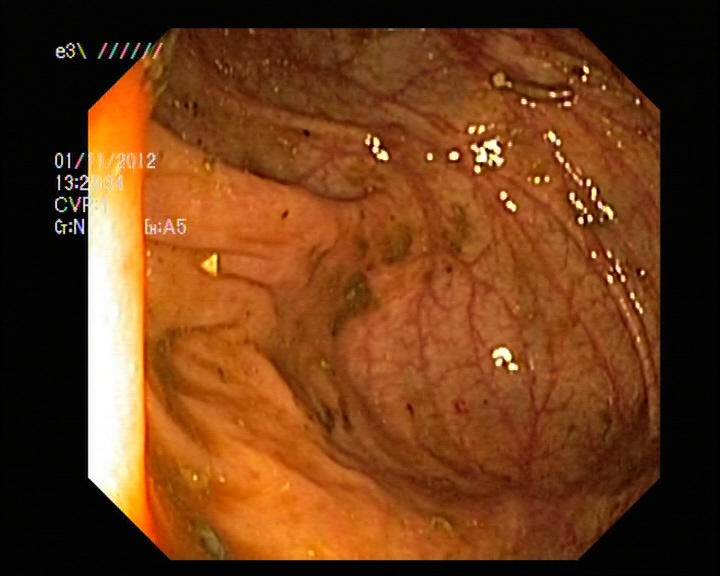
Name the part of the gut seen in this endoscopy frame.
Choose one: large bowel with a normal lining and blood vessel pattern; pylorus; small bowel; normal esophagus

large bowel with a normal lining and blood vessel pattern